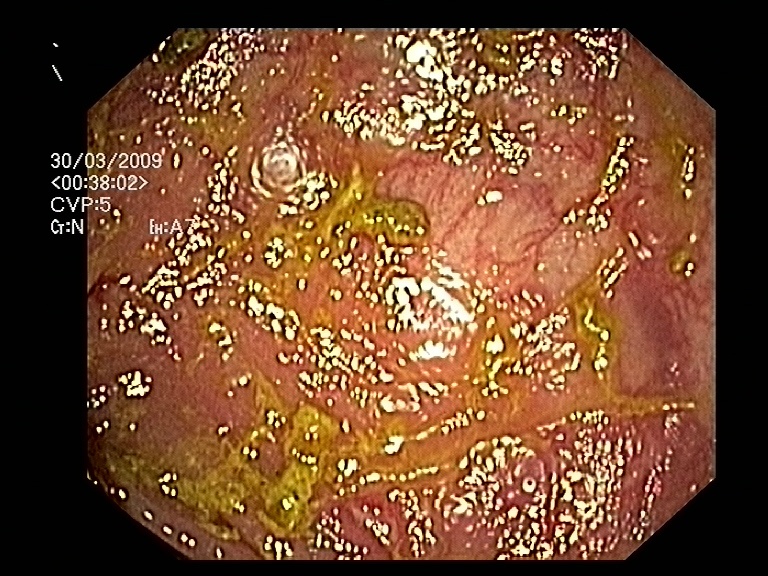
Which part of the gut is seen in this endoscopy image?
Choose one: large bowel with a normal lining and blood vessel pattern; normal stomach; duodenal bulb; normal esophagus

large bowel with a normal lining and blood vessel pattern